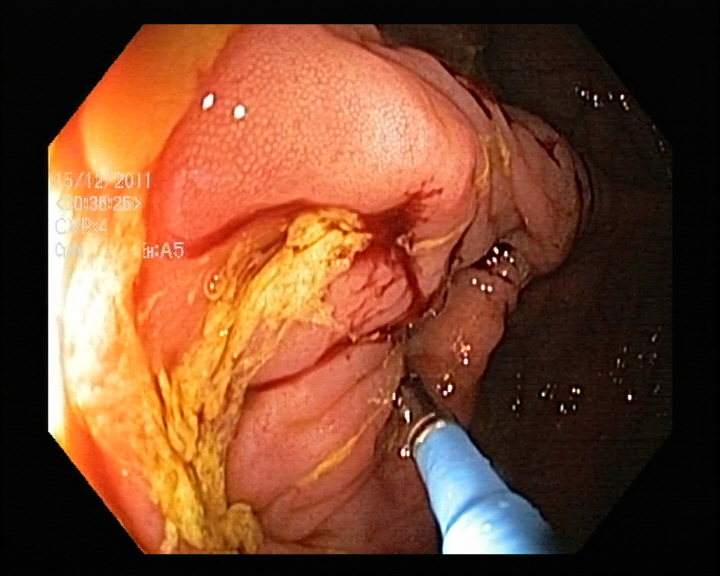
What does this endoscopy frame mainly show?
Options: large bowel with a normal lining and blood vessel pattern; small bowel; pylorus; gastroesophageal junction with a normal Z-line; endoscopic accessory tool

endoscopic accessory tool